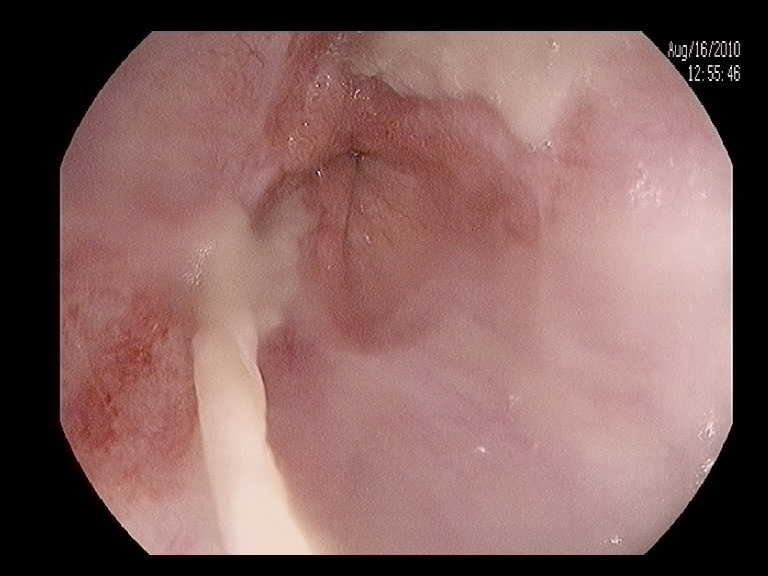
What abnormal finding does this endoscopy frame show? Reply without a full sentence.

esophagitis